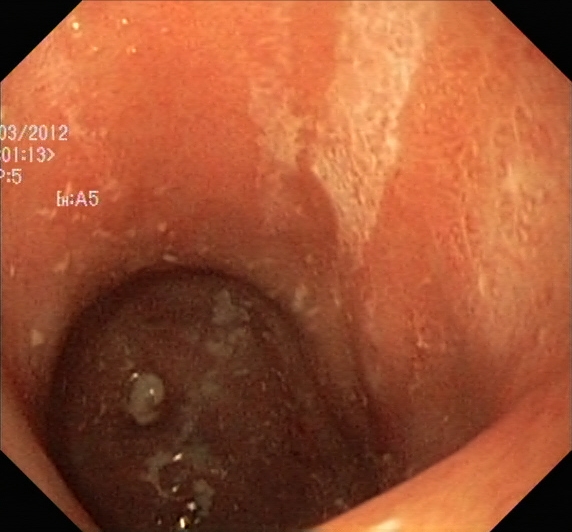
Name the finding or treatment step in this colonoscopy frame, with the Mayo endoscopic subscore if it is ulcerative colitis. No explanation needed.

ulcerative colitis, Mayo endoscopic subscore 2